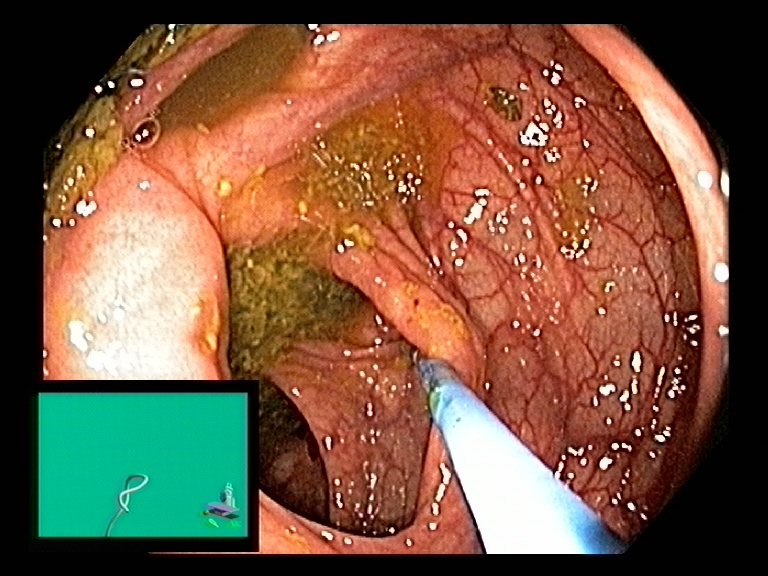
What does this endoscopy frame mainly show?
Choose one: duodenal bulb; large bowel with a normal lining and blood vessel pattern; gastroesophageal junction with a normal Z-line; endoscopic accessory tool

endoscopic accessory tool